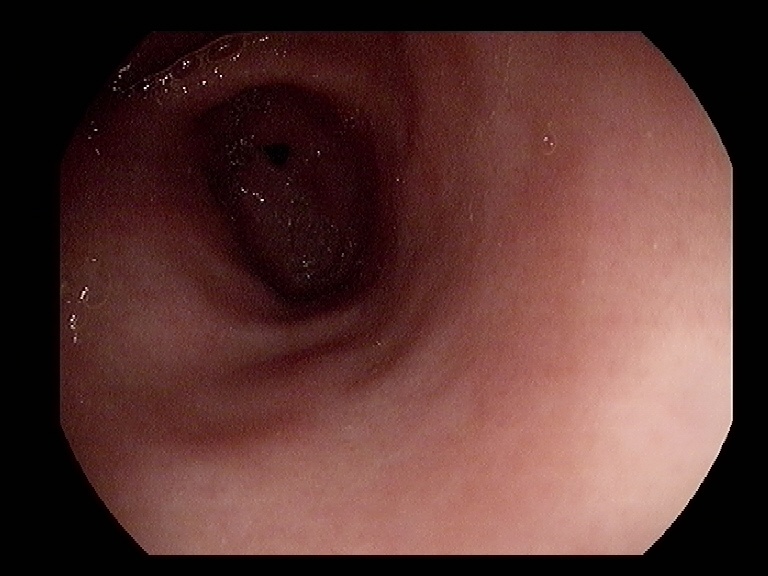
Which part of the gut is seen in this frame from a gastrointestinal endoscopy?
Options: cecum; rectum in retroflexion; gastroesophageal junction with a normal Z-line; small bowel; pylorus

pylorus